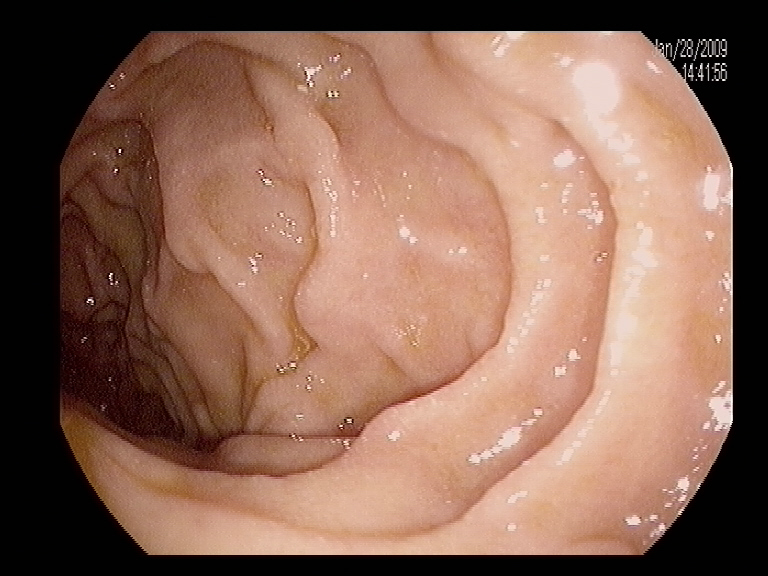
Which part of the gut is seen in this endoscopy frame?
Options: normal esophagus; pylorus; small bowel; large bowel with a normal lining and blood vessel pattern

small bowel